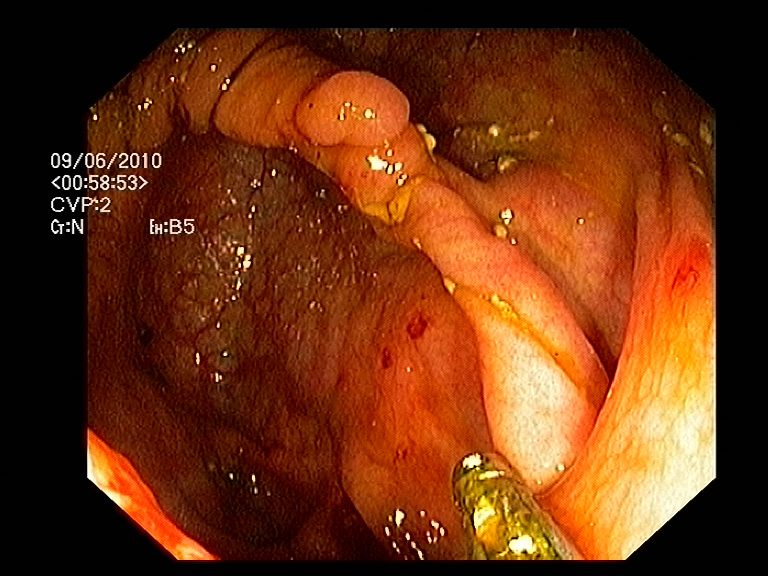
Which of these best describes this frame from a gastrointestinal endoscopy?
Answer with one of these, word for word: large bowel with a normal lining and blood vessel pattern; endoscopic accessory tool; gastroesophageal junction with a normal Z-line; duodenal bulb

endoscopic accessory tool